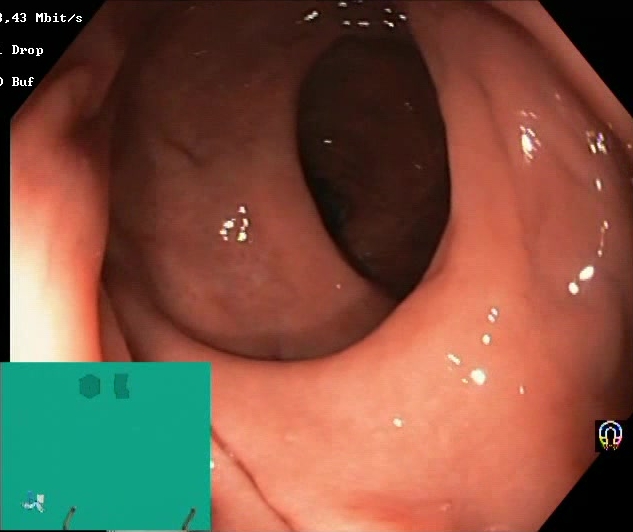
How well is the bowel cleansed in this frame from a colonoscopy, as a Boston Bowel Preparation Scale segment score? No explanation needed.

Boston Bowel Preparation Scale score 2–3 (adequate preparation)